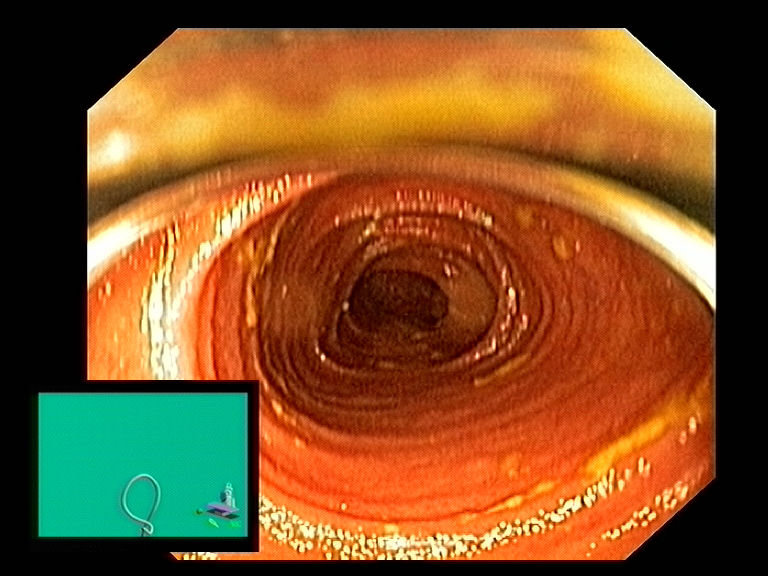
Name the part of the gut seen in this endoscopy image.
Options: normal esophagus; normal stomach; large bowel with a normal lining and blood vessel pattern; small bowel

small bowel